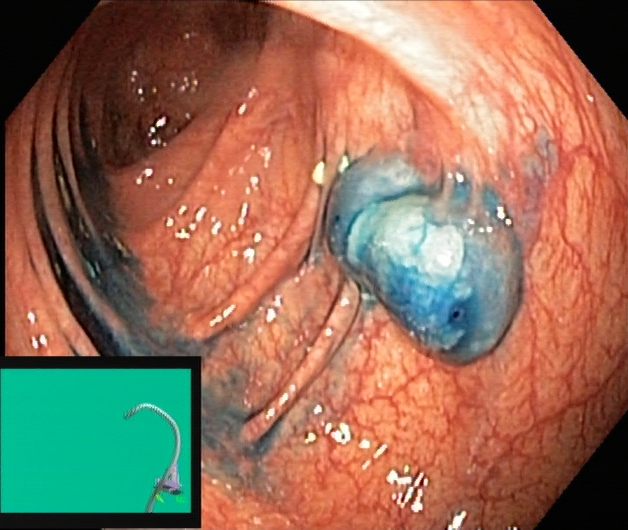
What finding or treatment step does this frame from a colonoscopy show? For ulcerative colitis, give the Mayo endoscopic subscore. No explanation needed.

dyed and lifted polyp (pre-resection)